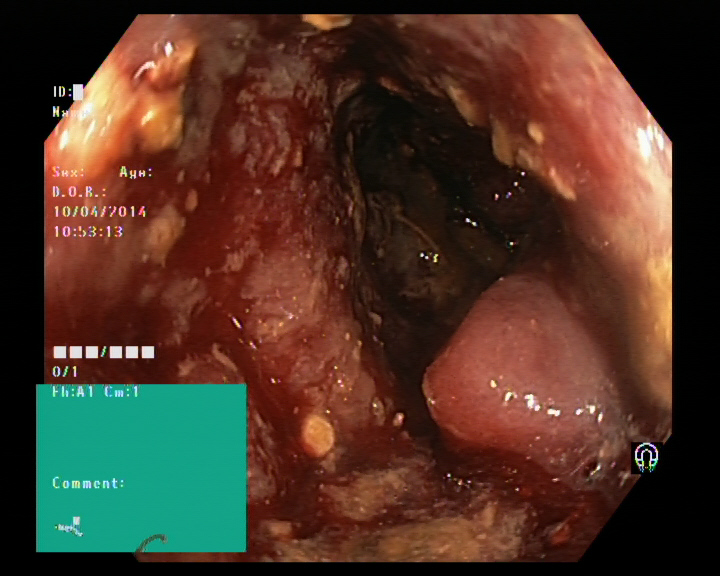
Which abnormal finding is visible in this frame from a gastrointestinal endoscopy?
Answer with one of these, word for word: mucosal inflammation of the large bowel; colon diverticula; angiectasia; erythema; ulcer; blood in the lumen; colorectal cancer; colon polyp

colorectal cancer